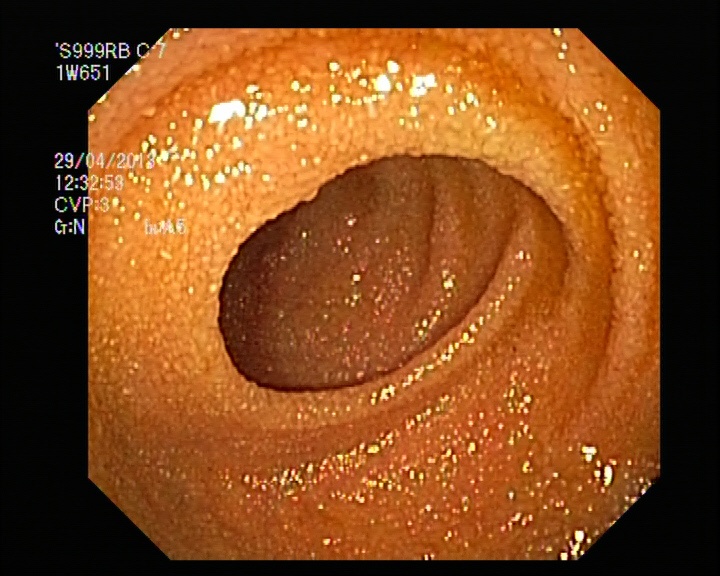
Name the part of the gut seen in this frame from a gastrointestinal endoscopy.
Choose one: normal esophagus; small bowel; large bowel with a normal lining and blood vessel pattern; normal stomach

small bowel